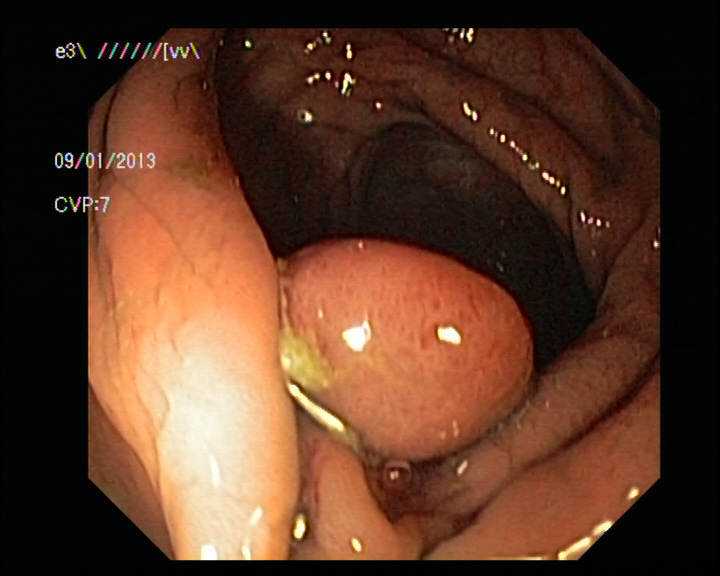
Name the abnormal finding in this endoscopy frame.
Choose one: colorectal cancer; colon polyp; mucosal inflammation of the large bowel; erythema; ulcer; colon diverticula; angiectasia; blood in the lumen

colon polyp